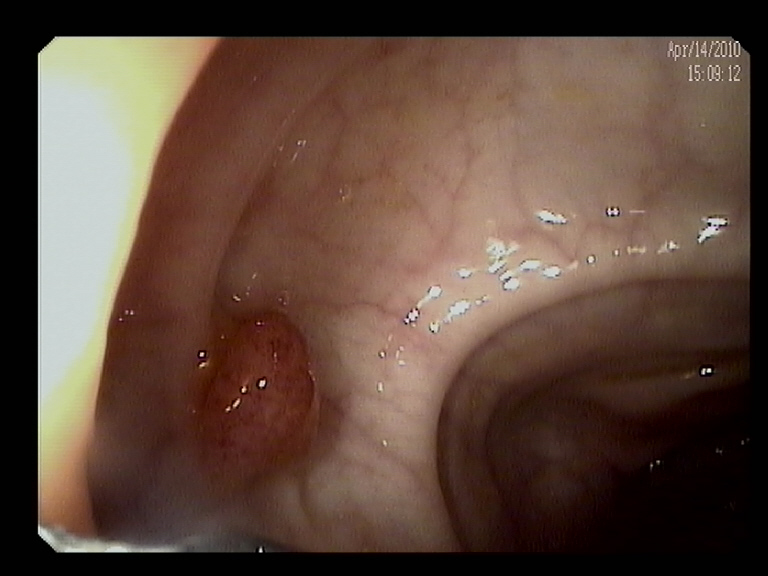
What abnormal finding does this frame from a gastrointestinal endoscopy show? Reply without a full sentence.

colon polyp